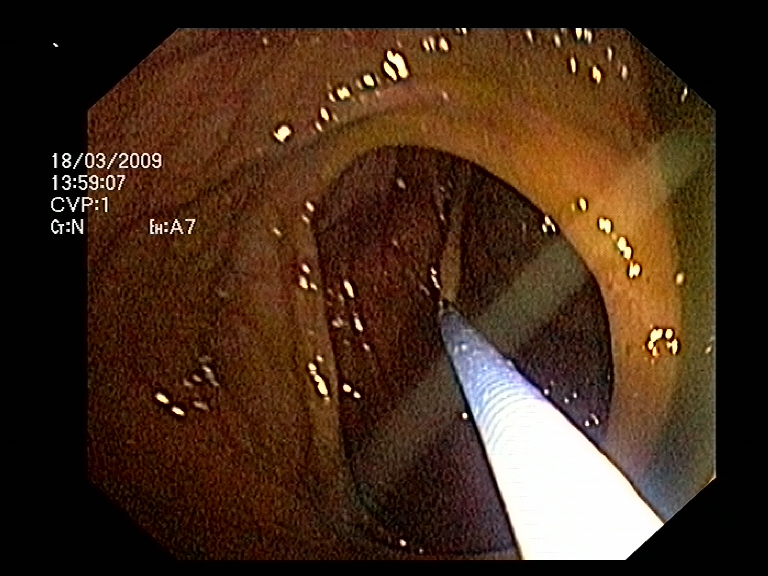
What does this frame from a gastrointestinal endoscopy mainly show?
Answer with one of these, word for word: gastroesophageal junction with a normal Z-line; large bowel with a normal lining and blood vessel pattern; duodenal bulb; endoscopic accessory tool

endoscopic accessory tool